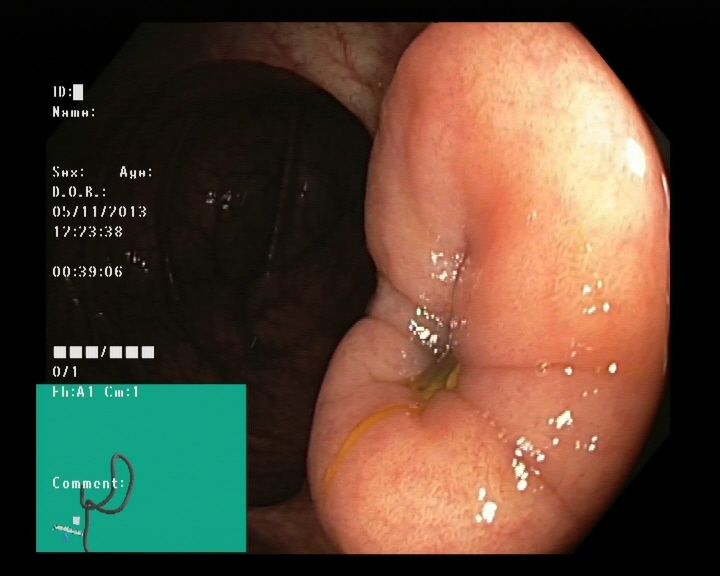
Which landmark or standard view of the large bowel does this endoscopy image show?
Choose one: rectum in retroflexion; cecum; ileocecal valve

ileocecal valve